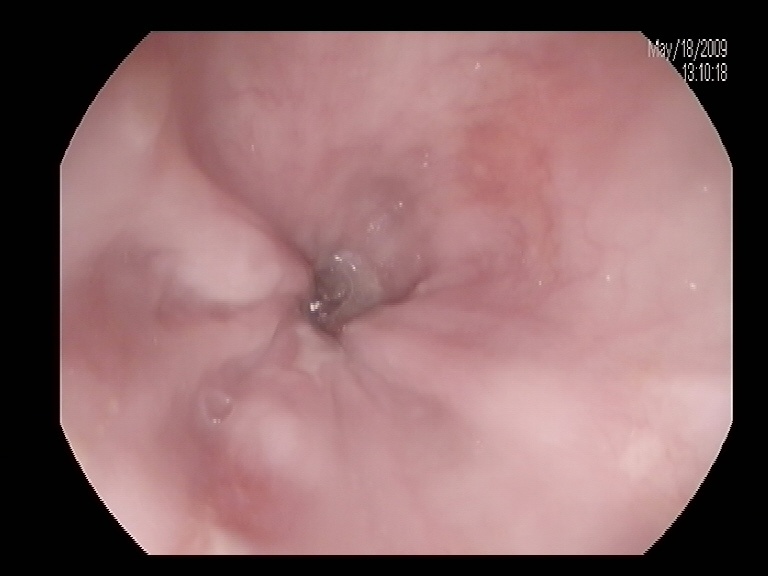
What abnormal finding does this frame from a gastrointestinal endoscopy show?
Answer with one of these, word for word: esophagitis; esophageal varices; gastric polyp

esophagitis